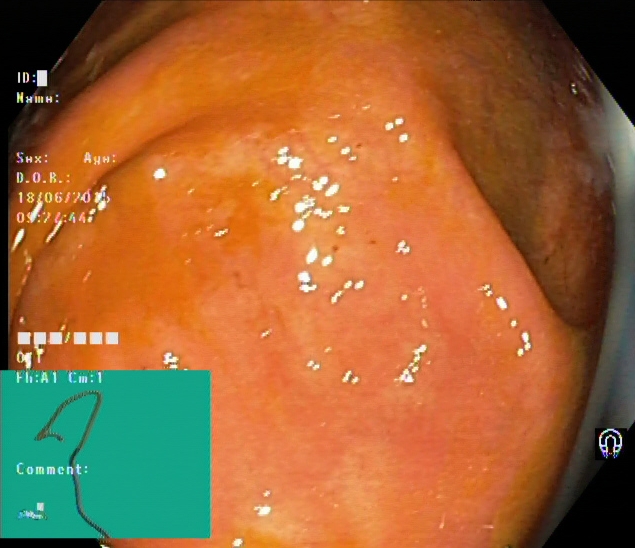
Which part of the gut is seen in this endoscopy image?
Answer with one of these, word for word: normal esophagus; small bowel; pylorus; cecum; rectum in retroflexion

cecum